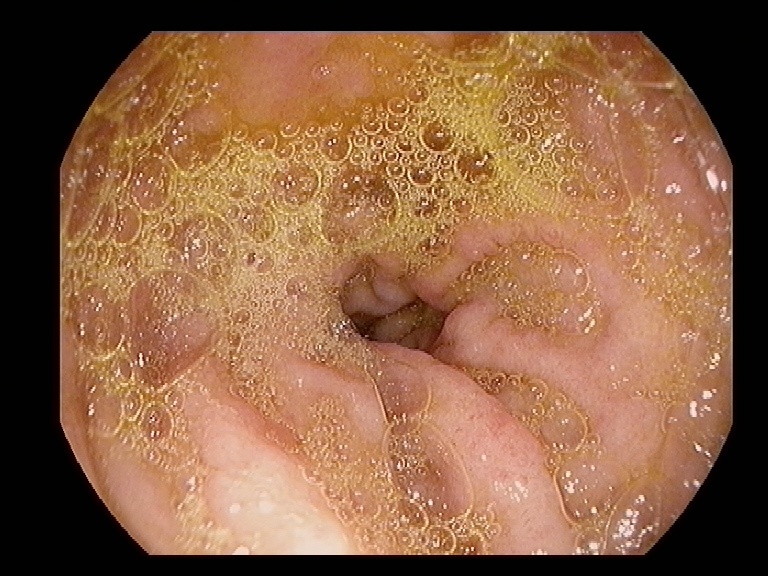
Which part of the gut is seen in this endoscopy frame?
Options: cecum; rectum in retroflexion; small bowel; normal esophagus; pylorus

small bowel